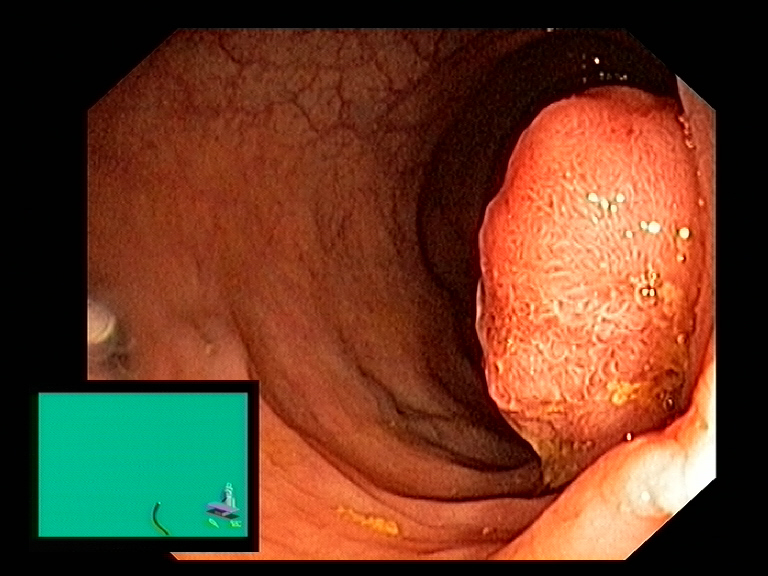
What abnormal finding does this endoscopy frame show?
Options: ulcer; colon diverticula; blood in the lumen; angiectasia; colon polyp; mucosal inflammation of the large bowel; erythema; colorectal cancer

colon polyp